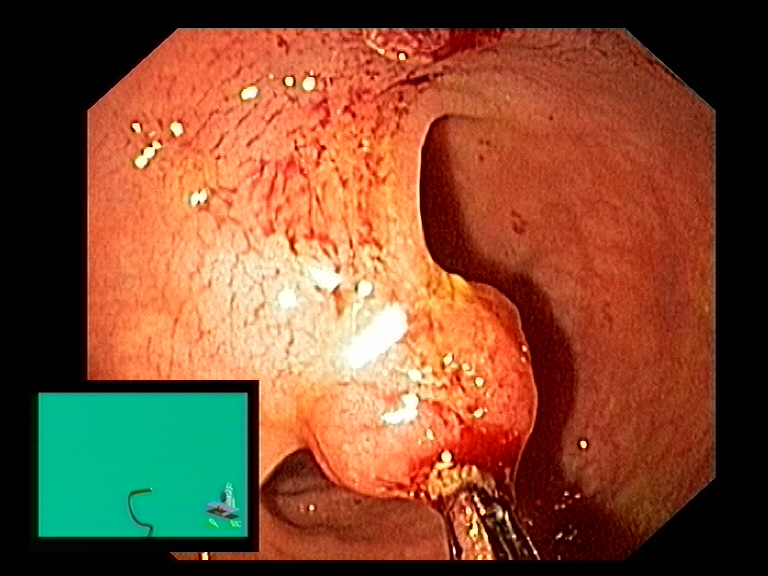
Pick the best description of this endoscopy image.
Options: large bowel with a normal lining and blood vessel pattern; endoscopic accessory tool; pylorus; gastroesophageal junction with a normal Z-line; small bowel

endoscopic accessory tool